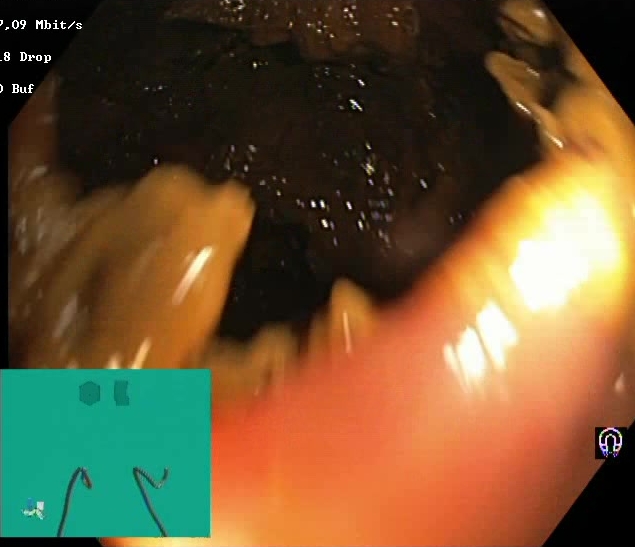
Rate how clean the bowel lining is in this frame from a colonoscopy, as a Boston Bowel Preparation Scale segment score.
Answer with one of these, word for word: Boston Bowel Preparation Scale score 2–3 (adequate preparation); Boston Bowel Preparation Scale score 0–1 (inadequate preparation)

Boston Bowel Preparation Scale score 0–1 (inadequate preparation)